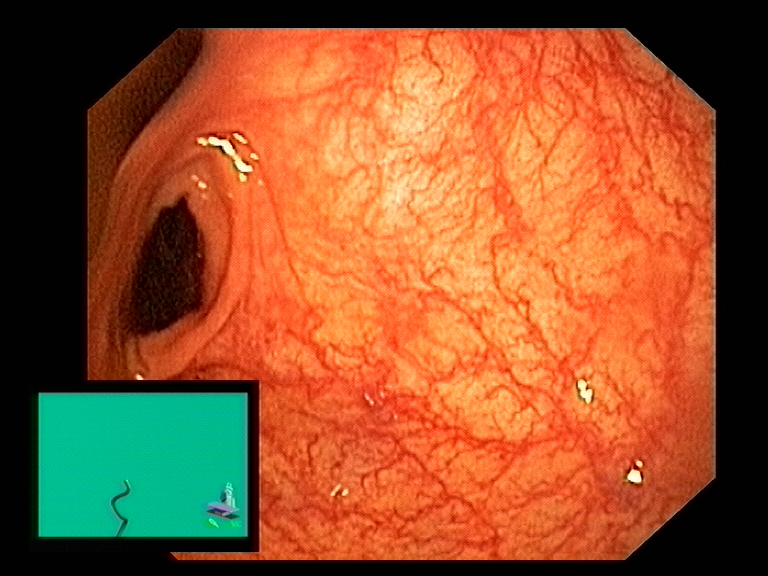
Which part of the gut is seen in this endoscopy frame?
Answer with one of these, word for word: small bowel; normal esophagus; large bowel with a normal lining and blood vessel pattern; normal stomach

large bowel with a normal lining and blood vessel pattern